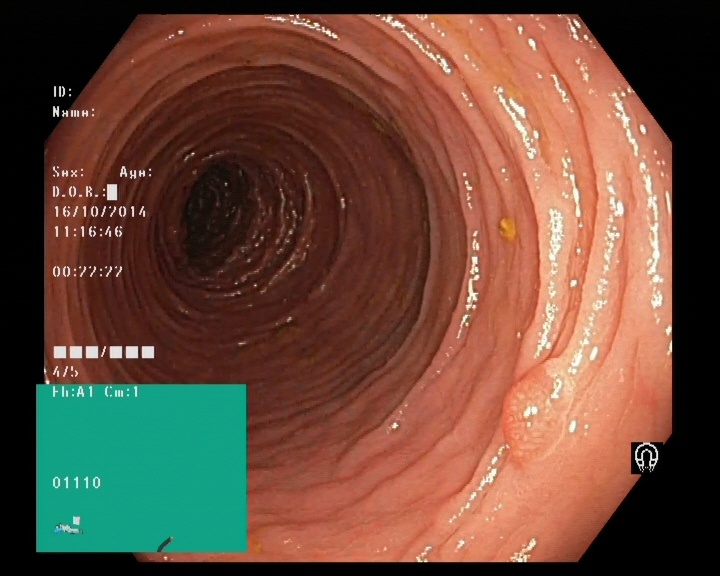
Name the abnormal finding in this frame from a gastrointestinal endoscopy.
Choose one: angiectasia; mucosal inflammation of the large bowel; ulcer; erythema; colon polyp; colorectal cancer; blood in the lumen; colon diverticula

colon polyp